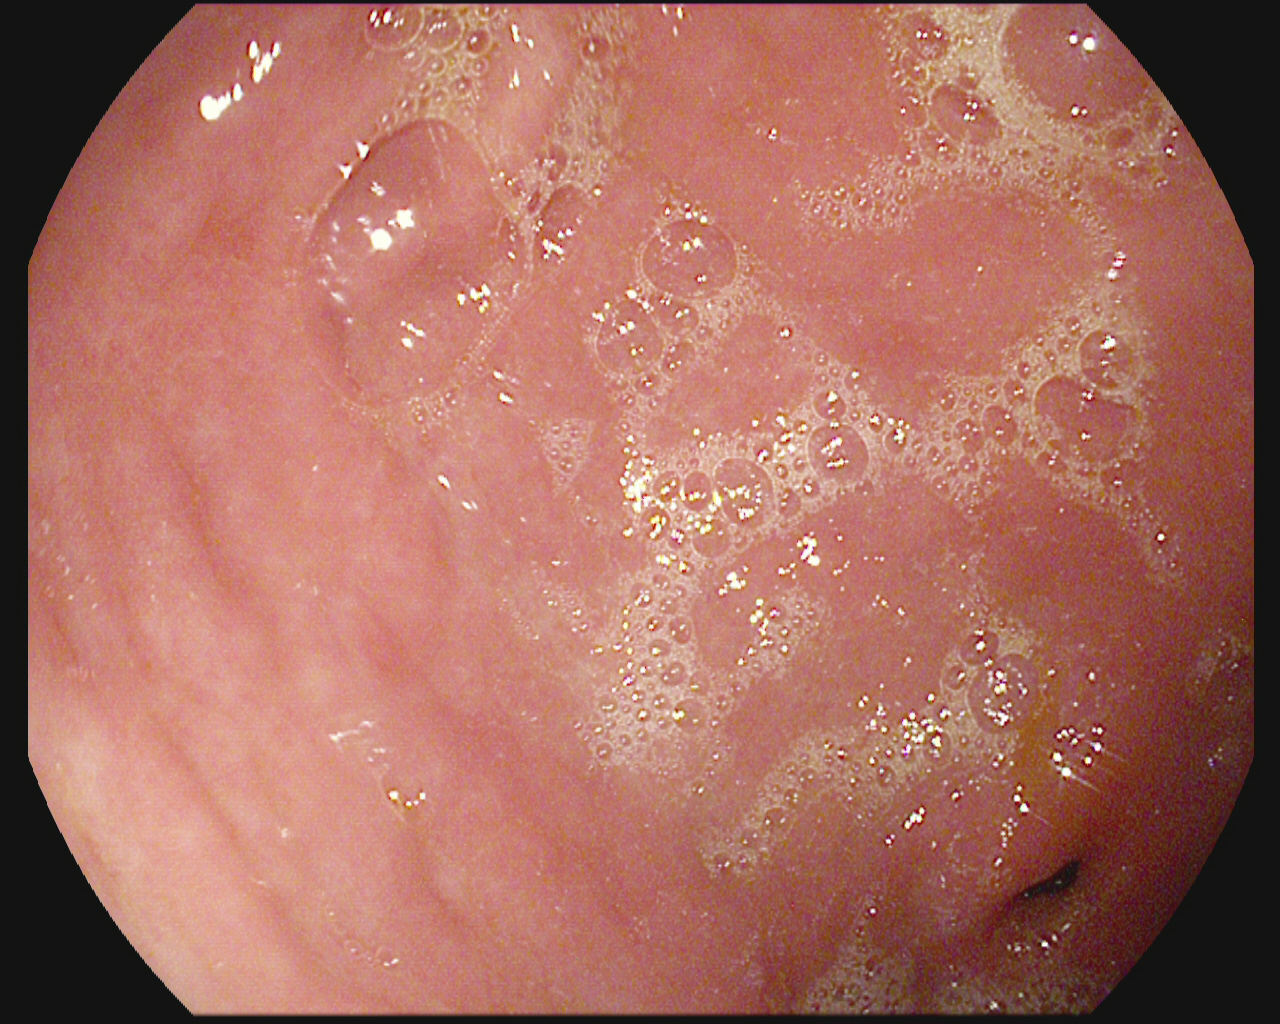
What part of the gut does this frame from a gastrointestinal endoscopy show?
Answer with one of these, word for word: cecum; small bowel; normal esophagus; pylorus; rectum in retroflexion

pylorus